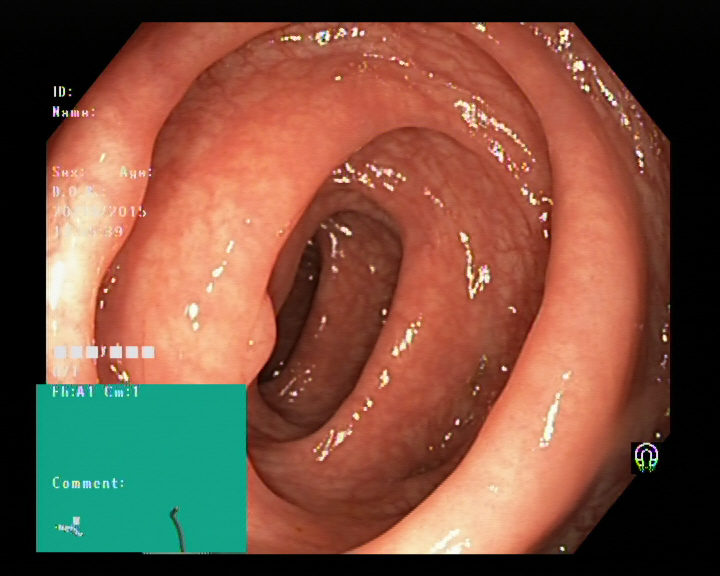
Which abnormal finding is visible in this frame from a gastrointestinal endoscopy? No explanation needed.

colon polyp